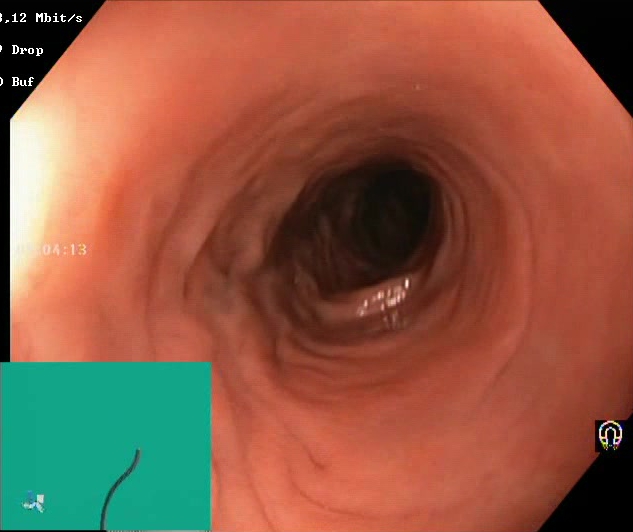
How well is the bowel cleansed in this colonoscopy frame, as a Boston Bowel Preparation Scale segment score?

Boston Bowel Preparation Scale score 2–3 (adequate preparation)